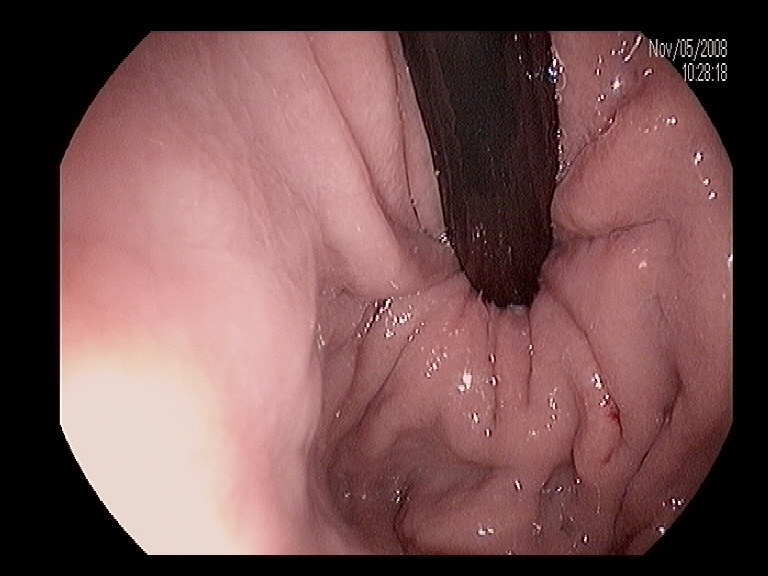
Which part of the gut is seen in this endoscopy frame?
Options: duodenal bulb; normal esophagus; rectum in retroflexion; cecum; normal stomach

normal stomach